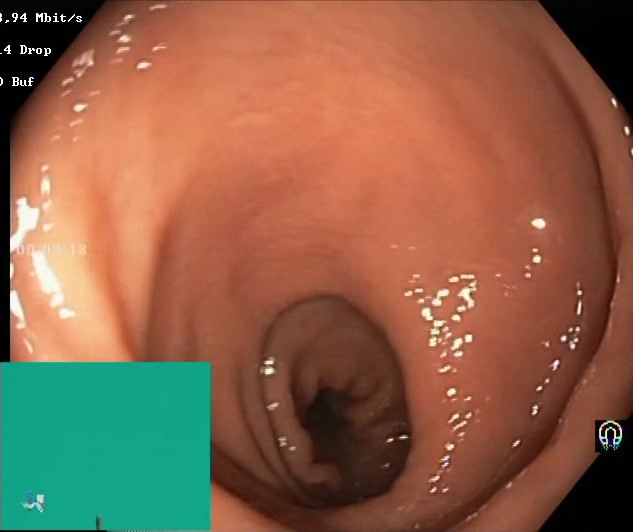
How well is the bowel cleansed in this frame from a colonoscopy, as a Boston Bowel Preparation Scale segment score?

Boston Bowel Preparation Scale score 2–3 (adequate preparation)